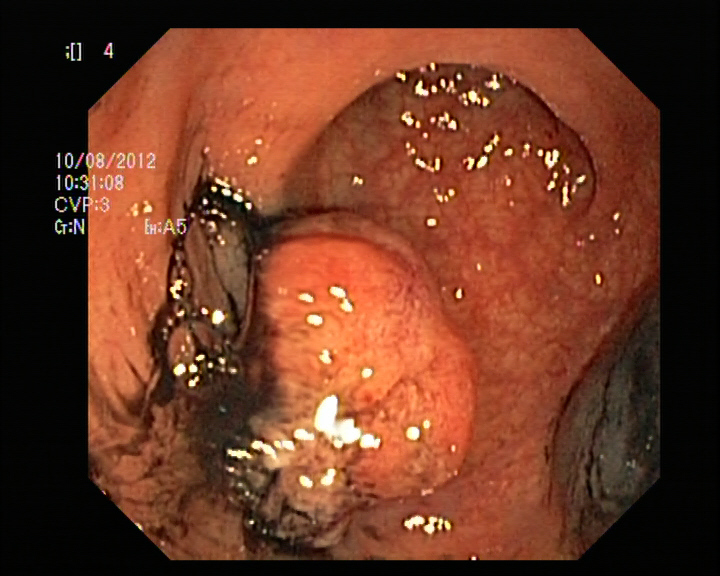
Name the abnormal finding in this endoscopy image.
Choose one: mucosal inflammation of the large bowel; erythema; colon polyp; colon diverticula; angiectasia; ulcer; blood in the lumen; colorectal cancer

colon polyp